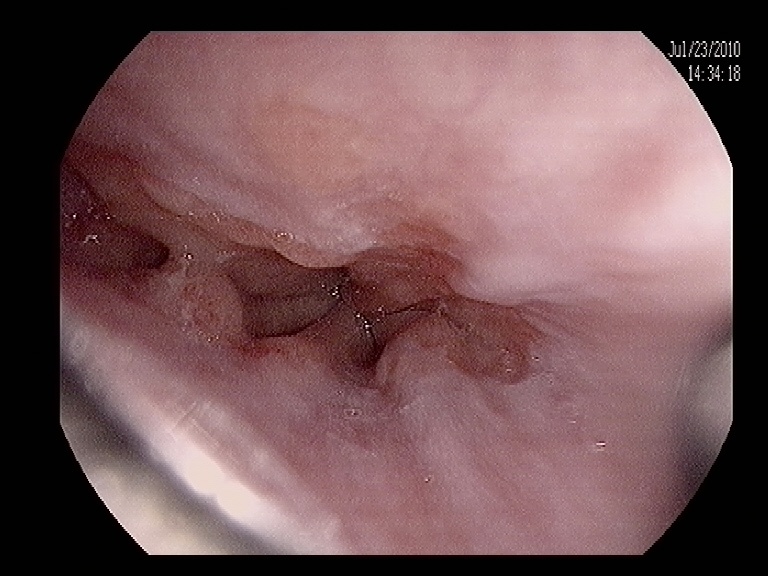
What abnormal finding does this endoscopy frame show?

esophagitis